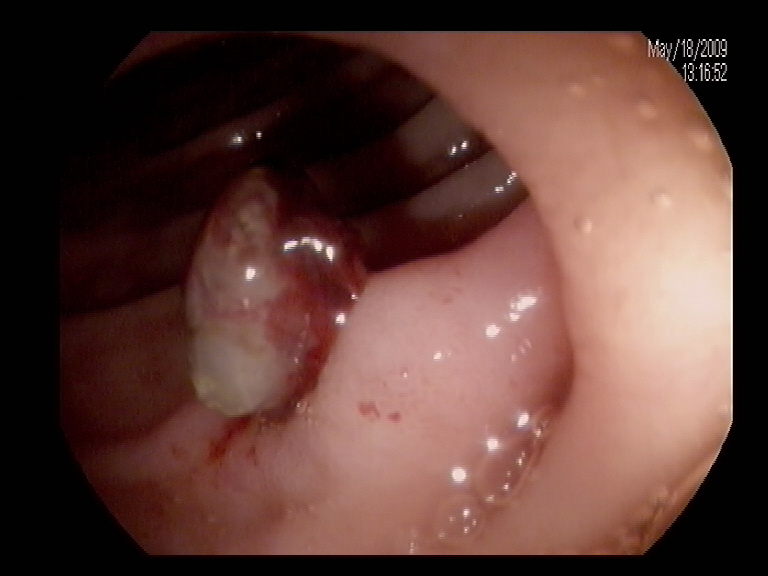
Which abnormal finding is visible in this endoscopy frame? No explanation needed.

colon polyp